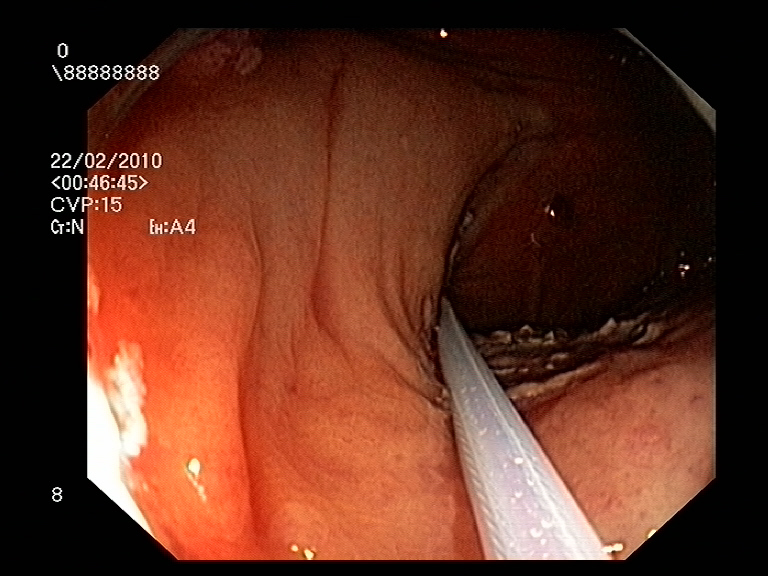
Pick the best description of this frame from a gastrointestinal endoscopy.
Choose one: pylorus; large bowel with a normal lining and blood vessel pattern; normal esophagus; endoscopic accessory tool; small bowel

endoscopic accessory tool